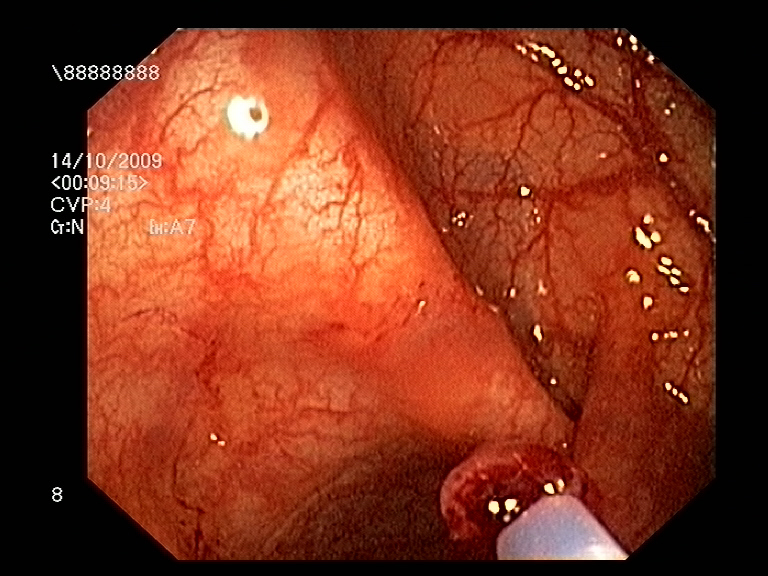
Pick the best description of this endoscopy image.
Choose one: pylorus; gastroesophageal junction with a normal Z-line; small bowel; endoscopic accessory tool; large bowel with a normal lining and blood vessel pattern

endoscopic accessory tool